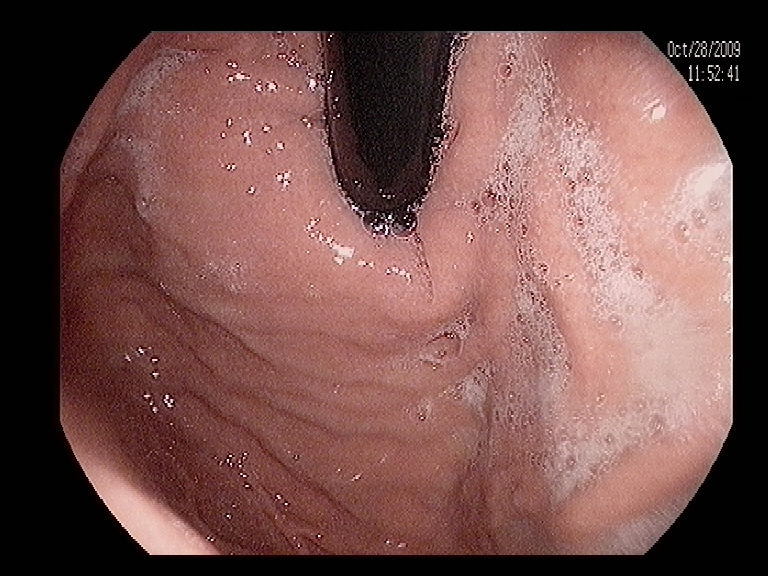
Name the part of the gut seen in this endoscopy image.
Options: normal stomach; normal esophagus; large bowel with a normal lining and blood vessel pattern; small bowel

normal stomach